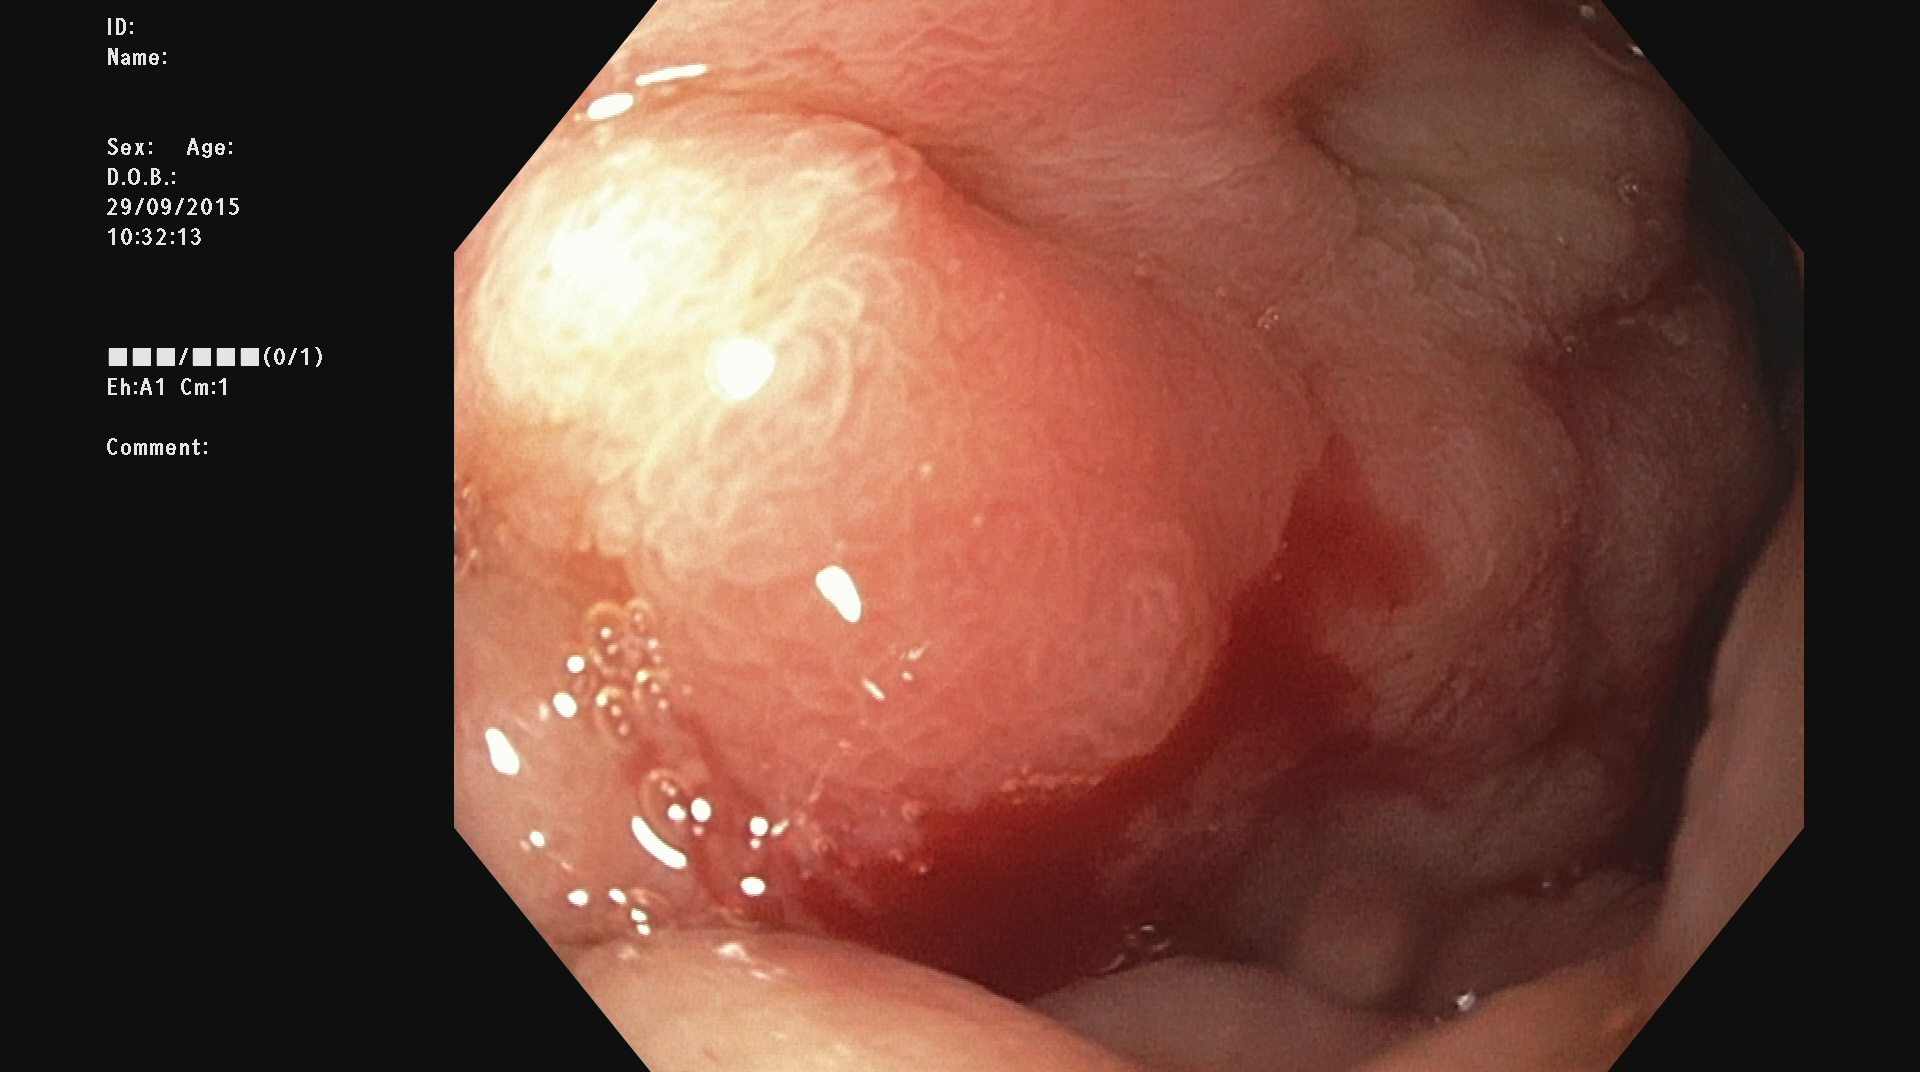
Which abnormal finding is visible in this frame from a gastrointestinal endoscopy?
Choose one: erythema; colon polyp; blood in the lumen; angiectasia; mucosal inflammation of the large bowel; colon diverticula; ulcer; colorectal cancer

colon polyp